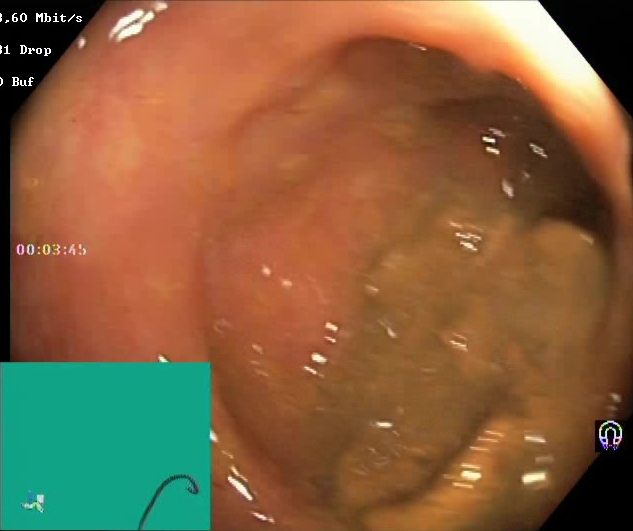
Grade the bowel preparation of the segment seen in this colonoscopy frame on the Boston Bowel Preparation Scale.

Boston Bowel Preparation Scale score 0–1 (inadequate preparation)